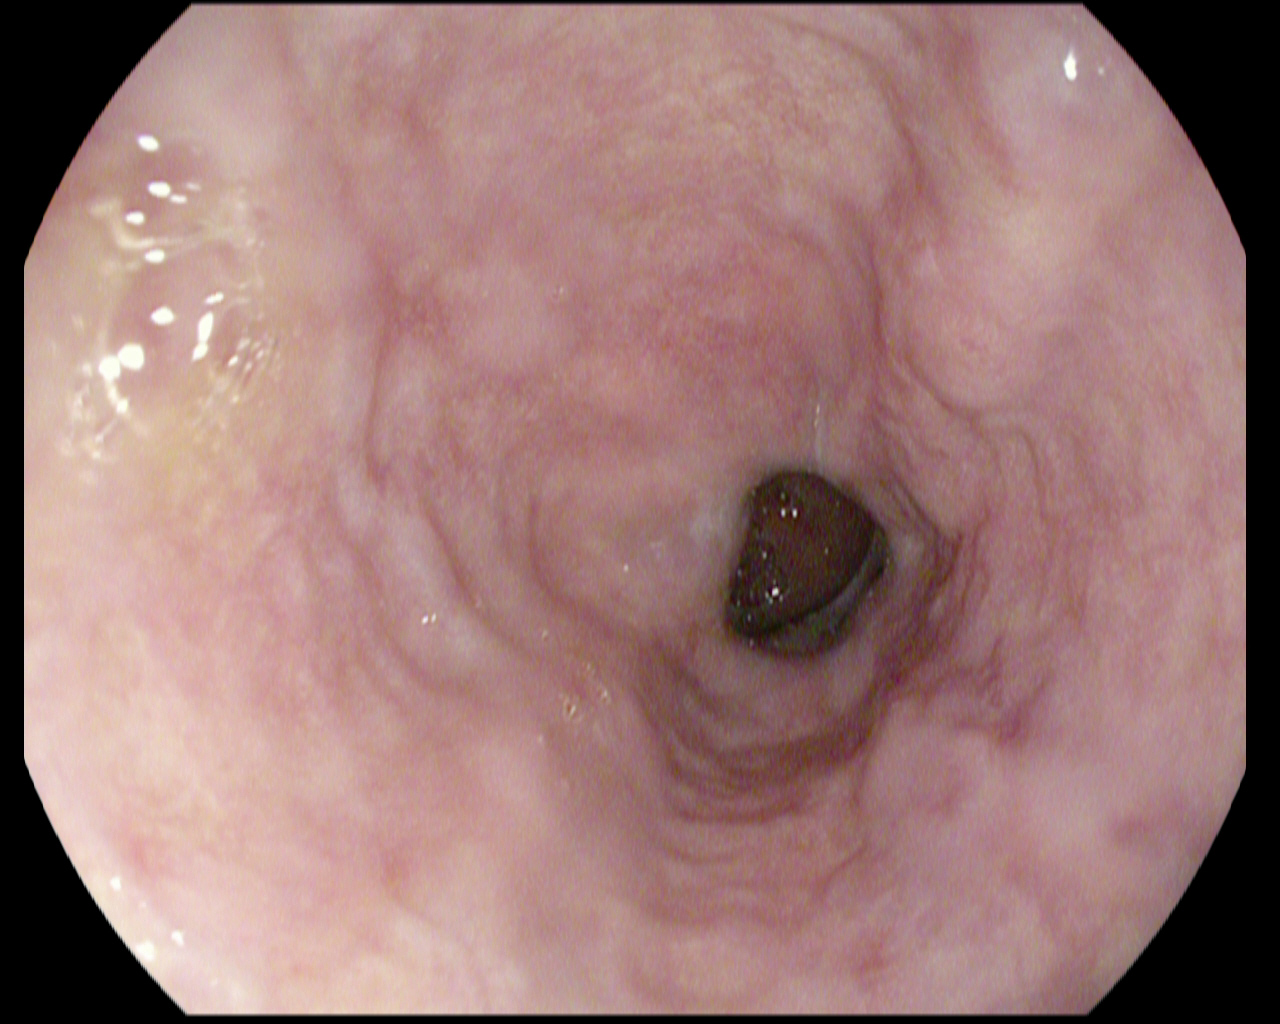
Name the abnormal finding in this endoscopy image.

esophageal varices